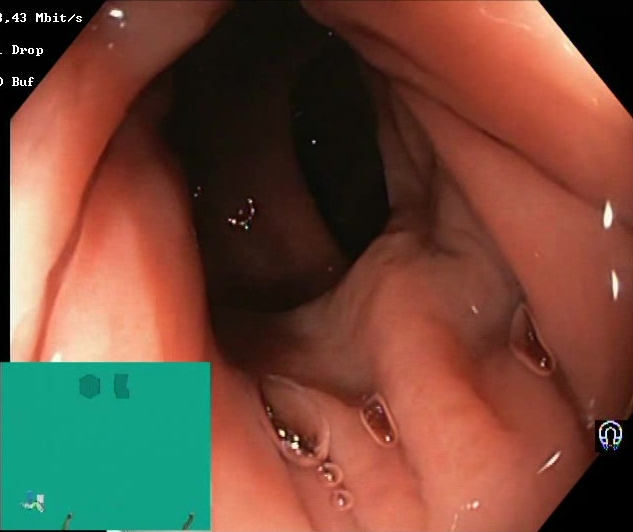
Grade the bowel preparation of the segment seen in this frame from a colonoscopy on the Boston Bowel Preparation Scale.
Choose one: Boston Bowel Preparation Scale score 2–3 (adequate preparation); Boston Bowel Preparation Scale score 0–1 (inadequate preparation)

Boston Bowel Preparation Scale score 2–3 (adequate preparation)